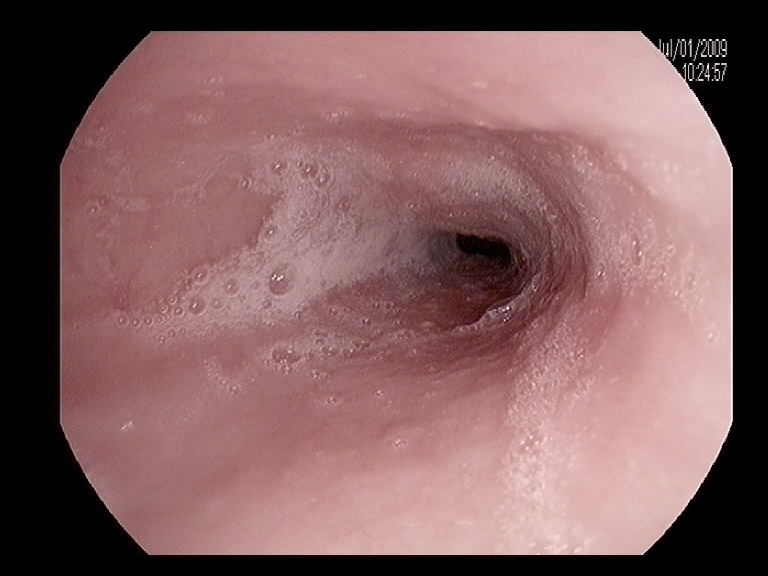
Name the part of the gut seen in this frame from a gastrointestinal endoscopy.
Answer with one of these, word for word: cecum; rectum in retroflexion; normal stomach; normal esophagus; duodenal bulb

normal esophagus